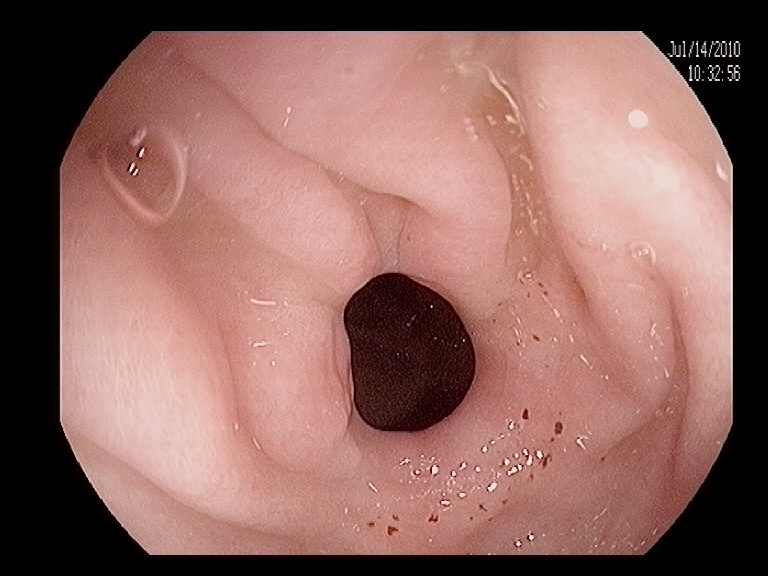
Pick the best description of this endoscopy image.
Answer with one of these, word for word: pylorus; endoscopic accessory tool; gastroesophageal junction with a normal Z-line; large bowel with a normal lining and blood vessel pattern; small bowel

pylorus